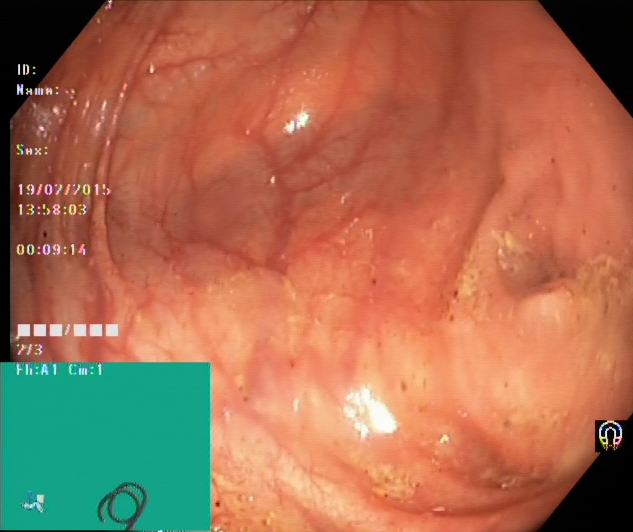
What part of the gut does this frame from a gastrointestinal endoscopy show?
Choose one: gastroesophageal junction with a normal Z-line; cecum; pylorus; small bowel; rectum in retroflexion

cecum